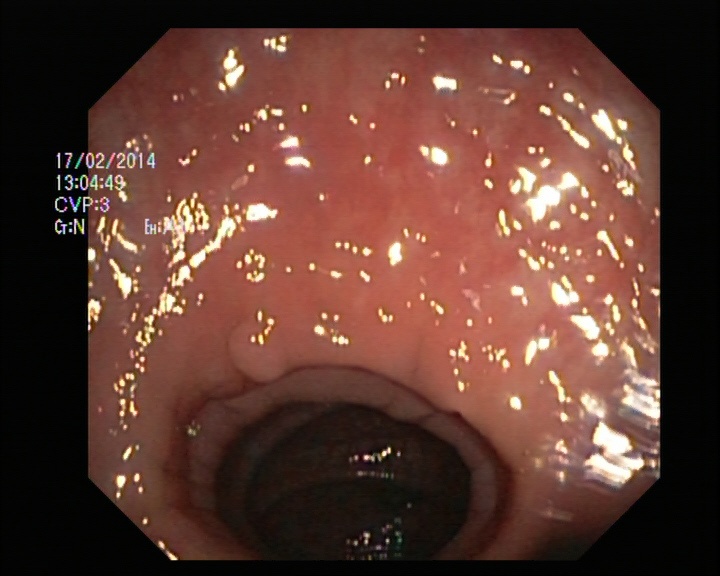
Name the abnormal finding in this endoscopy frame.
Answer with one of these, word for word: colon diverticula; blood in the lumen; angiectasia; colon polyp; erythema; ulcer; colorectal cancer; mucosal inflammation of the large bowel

colon polyp